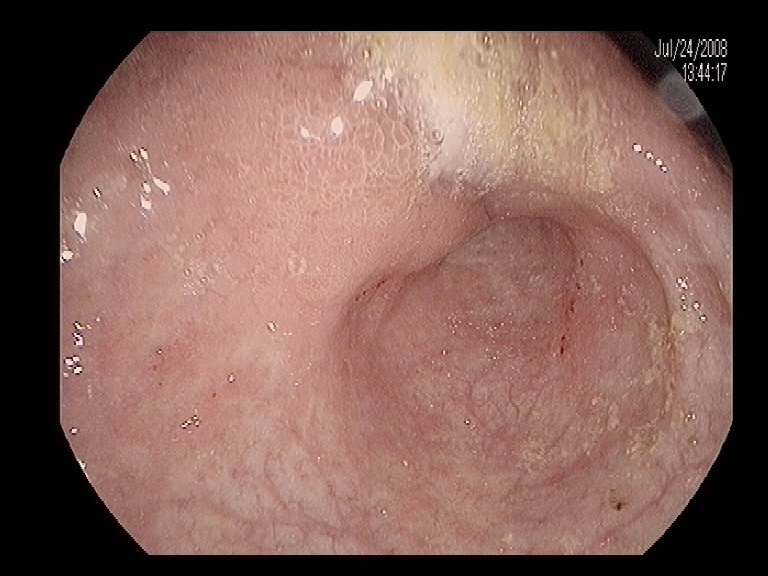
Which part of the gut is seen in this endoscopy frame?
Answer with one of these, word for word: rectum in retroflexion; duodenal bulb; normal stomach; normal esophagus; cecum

normal stomach